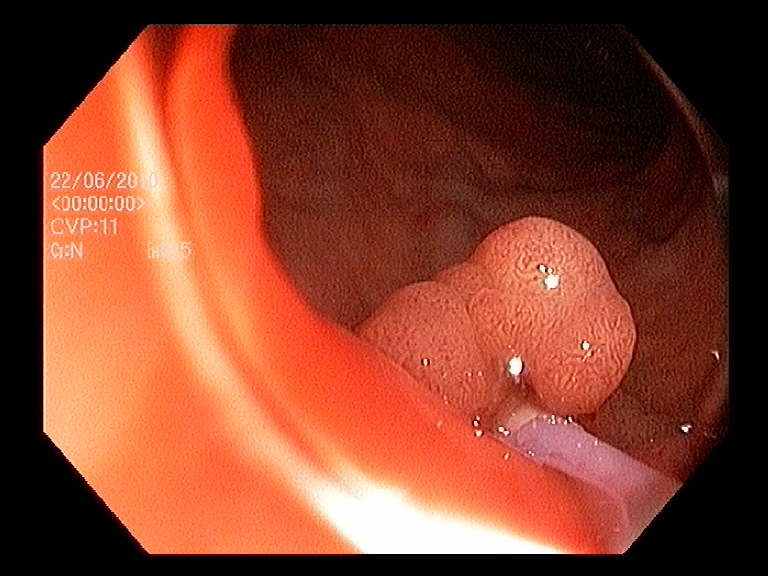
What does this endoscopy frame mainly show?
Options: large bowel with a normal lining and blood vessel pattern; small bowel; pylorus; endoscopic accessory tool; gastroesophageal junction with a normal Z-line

endoscopic accessory tool